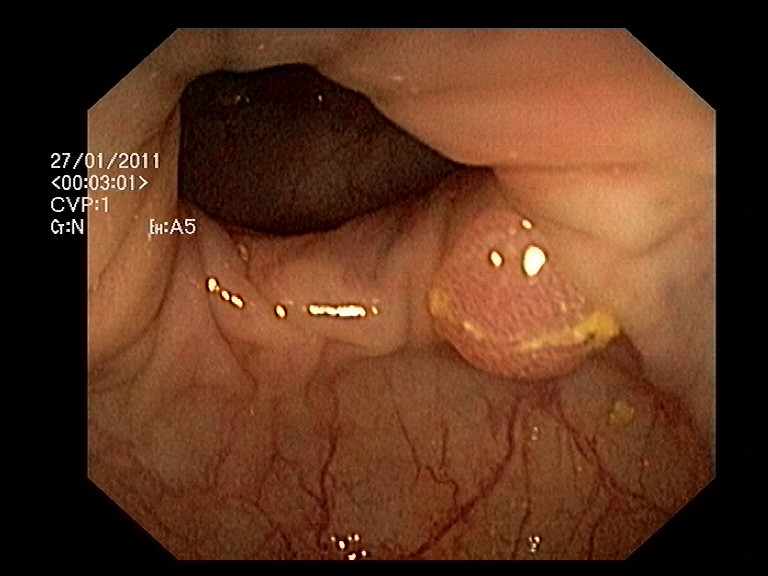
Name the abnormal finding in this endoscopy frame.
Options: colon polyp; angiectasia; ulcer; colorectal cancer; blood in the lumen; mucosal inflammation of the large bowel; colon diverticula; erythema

colon polyp